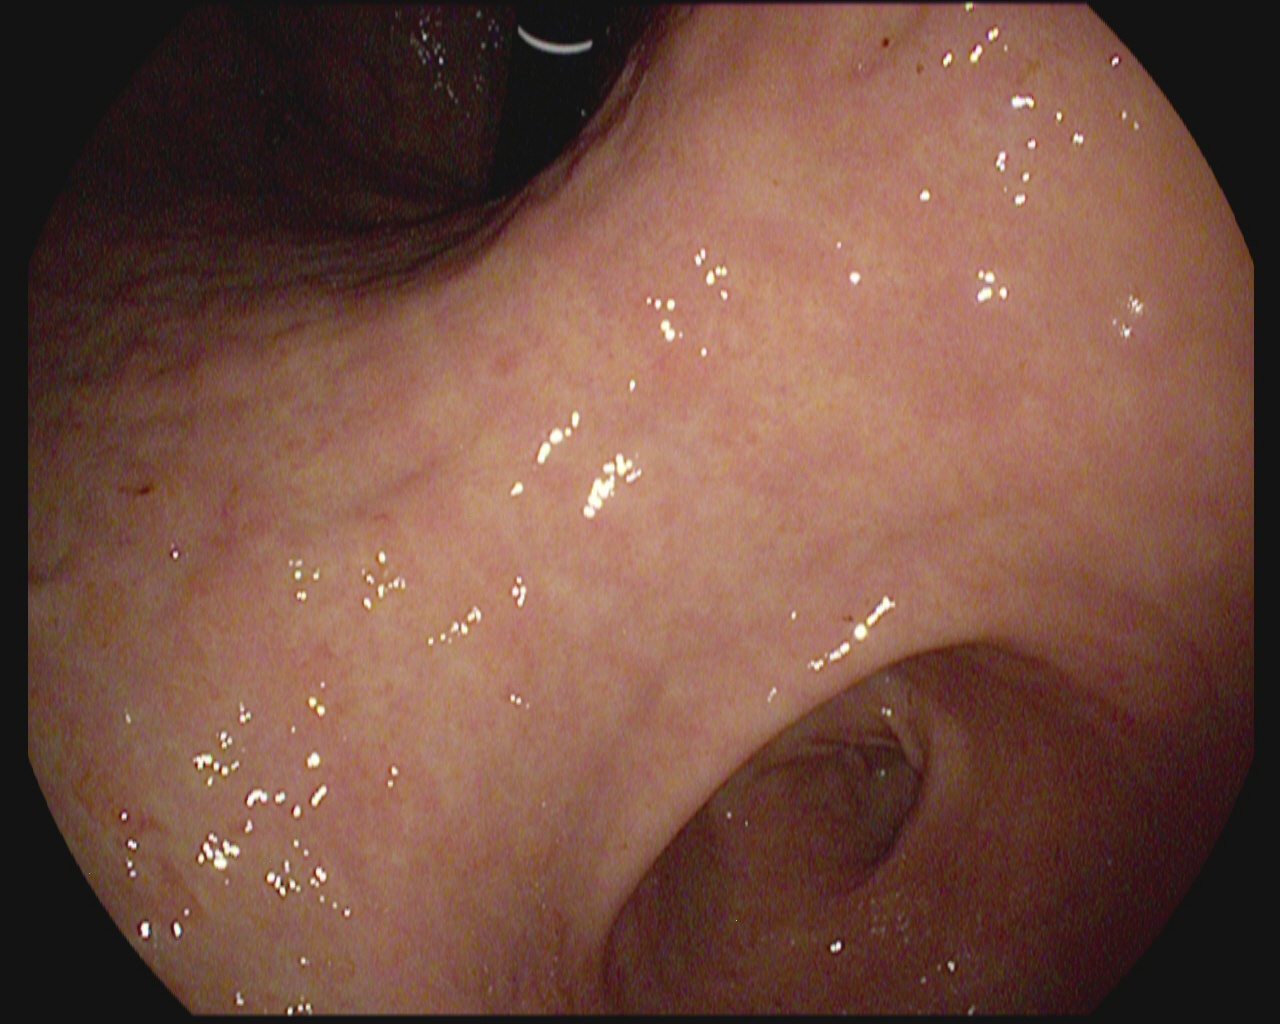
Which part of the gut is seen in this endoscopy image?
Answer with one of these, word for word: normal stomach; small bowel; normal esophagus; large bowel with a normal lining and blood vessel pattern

normal stomach